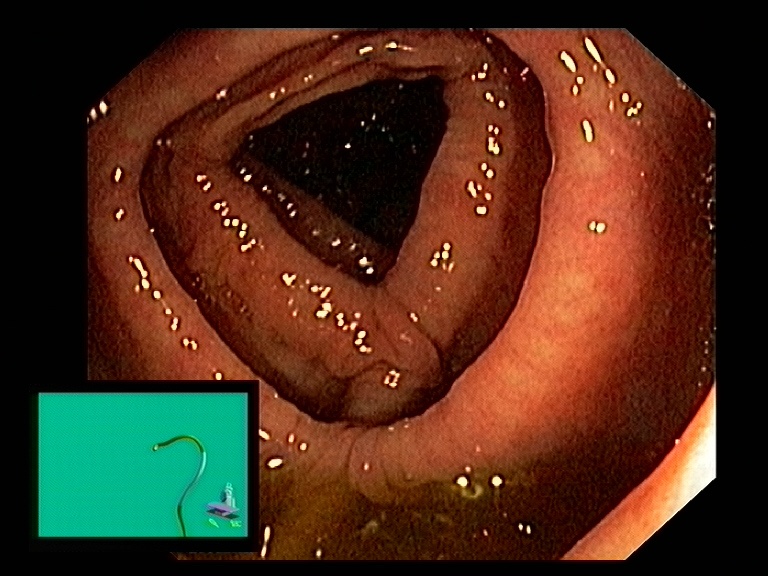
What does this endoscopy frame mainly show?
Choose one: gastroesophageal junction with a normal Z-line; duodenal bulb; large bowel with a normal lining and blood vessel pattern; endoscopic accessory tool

large bowel with a normal lining and blood vessel pattern